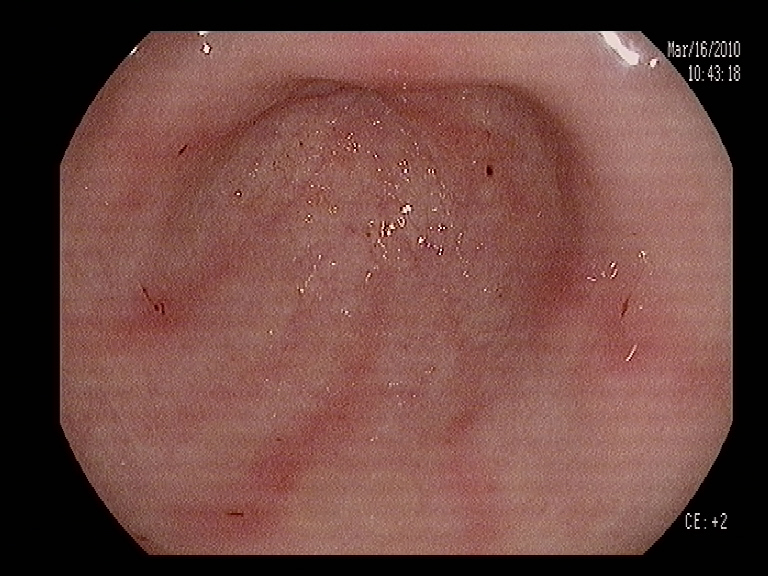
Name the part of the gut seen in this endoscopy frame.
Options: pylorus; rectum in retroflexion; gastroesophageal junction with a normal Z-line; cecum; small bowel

pylorus